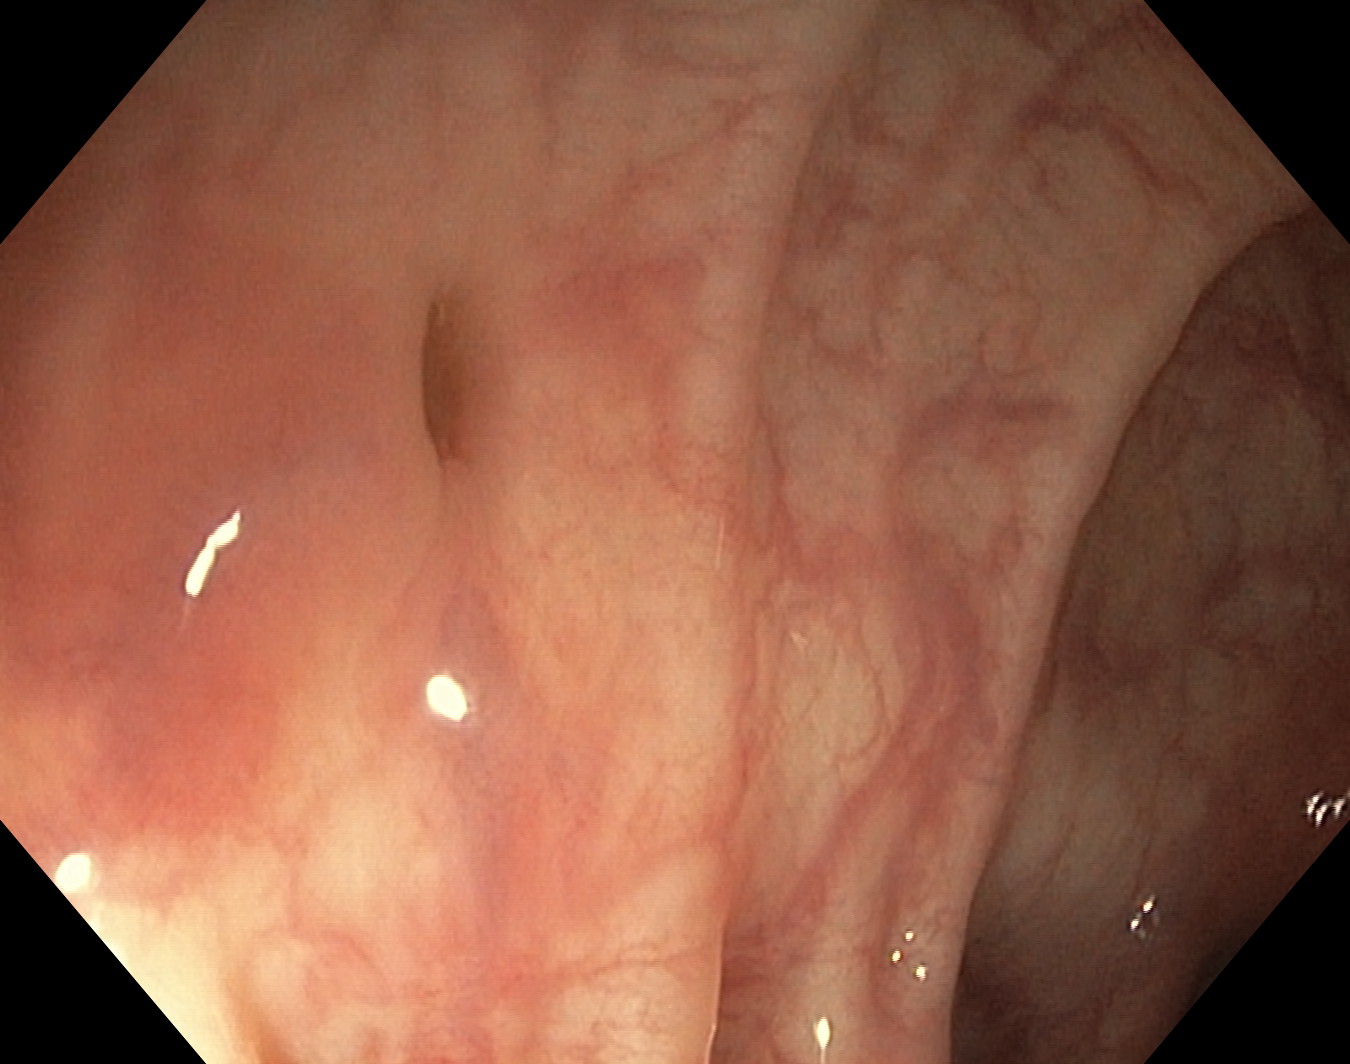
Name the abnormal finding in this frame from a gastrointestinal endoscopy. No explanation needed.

colon diverticula